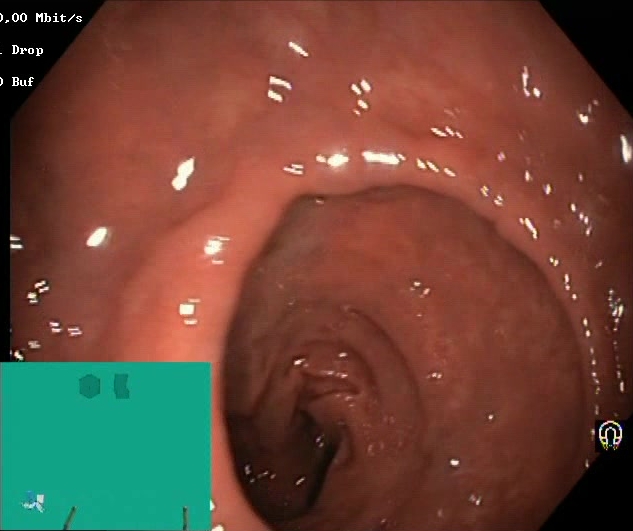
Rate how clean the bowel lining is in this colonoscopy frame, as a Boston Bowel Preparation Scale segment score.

Boston Bowel Preparation Scale score 2–3 (adequate preparation)